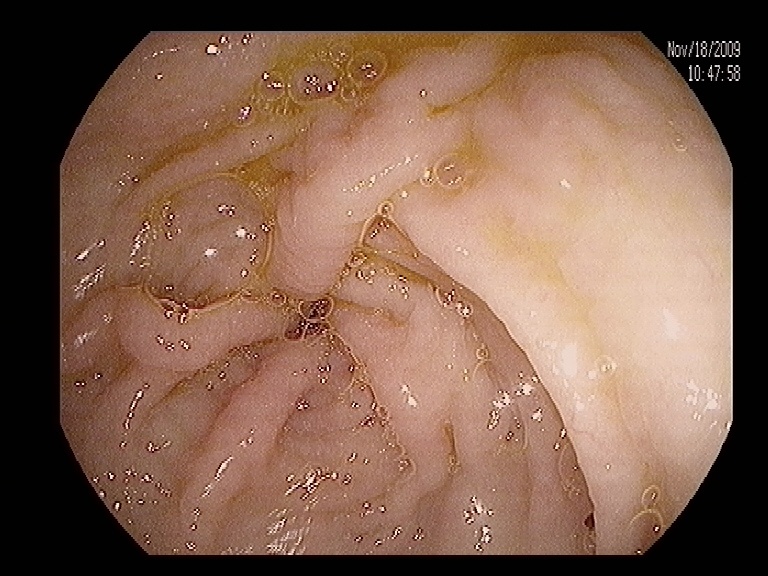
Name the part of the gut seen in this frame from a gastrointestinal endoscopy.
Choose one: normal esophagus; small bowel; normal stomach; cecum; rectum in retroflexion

normal stomach